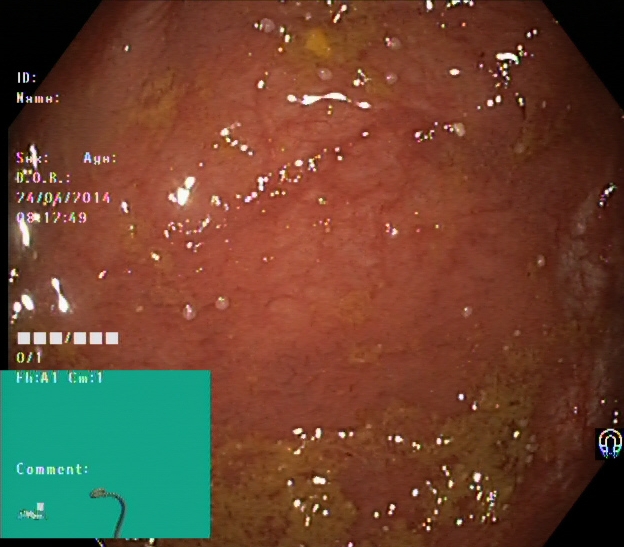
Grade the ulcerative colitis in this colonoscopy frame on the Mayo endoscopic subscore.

ulcerative colitis, Mayo endoscopic subscore 1